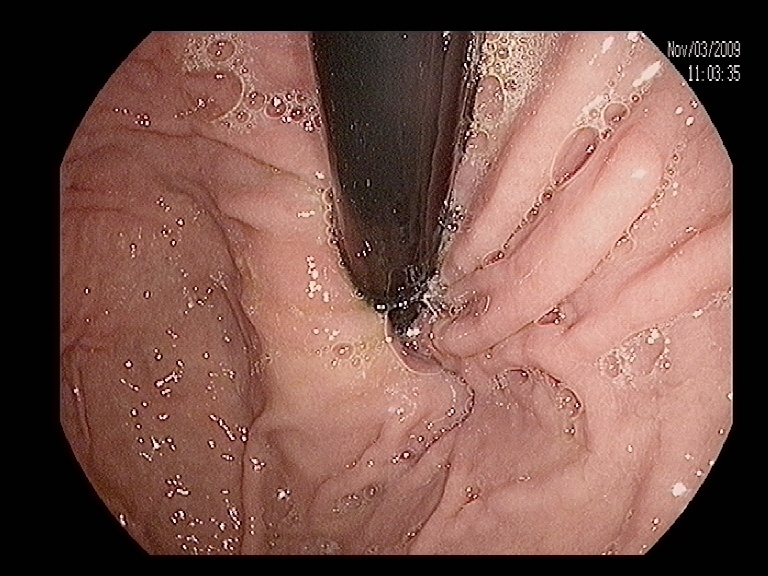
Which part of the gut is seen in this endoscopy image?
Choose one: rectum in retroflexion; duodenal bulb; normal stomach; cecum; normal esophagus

normal stomach